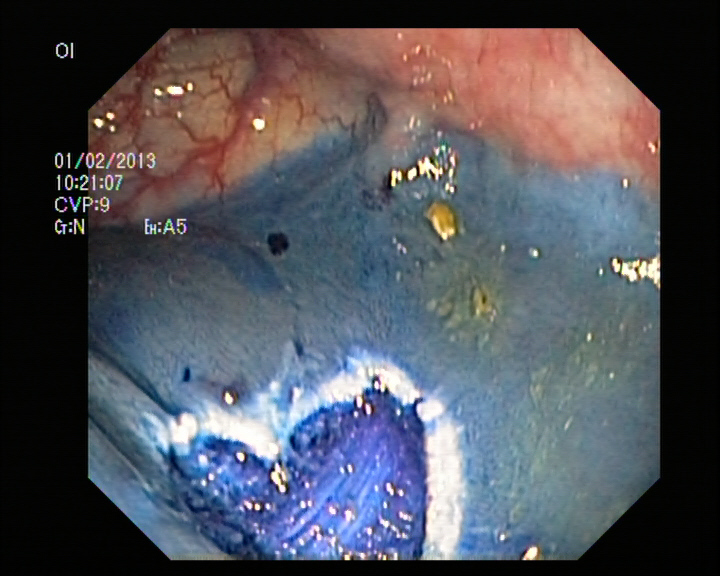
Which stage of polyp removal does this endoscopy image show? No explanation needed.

dyed resection margin (post-polypectomy)